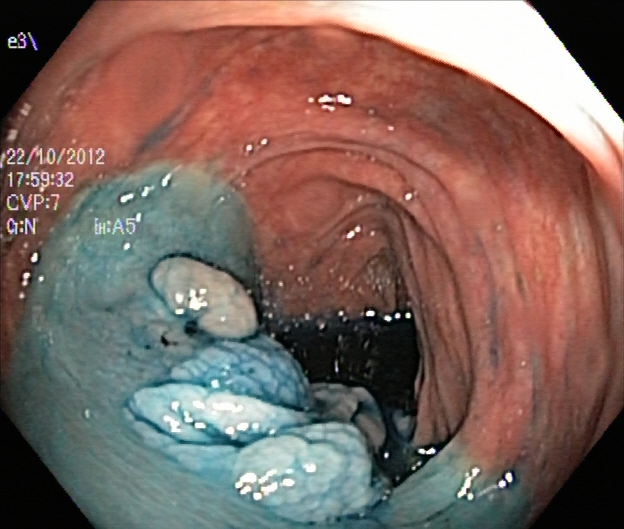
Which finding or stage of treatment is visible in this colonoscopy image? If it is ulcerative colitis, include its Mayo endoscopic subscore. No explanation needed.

dyed and lifted polyp (pre-resection)